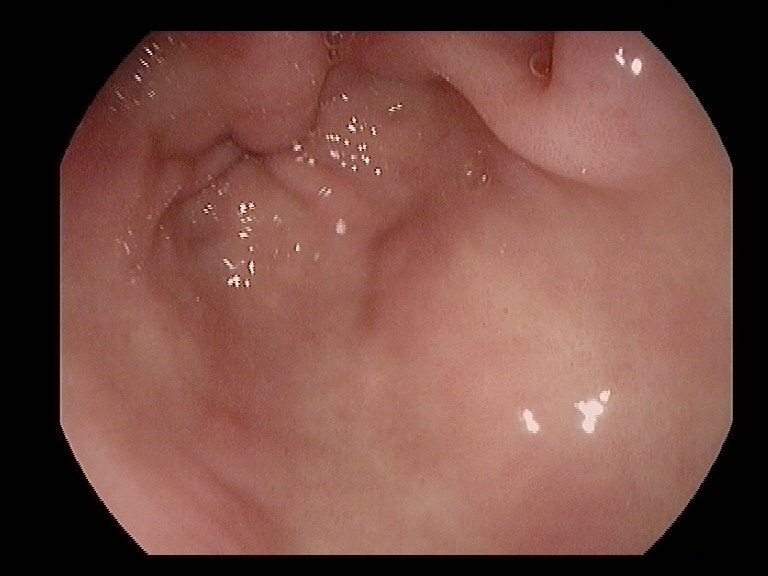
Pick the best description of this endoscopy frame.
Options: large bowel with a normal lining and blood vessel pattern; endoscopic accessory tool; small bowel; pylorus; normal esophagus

pylorus